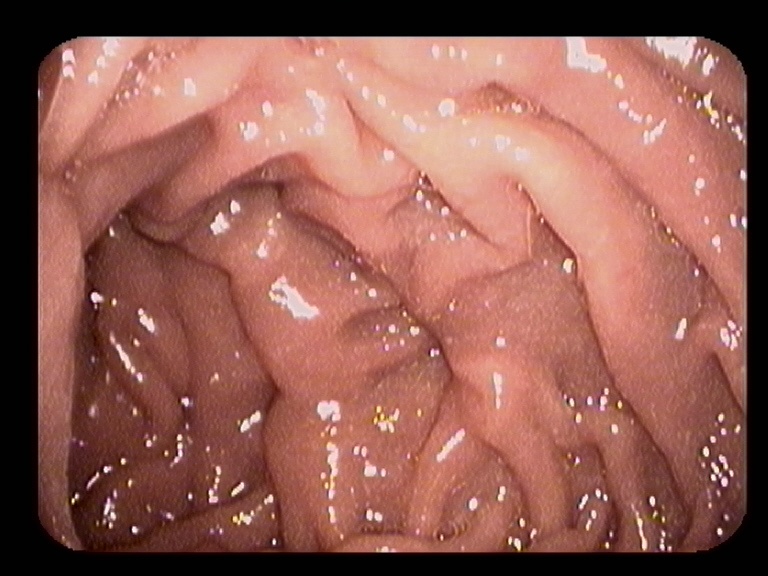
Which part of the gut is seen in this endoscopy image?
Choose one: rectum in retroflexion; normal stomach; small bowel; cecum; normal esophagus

small bowel